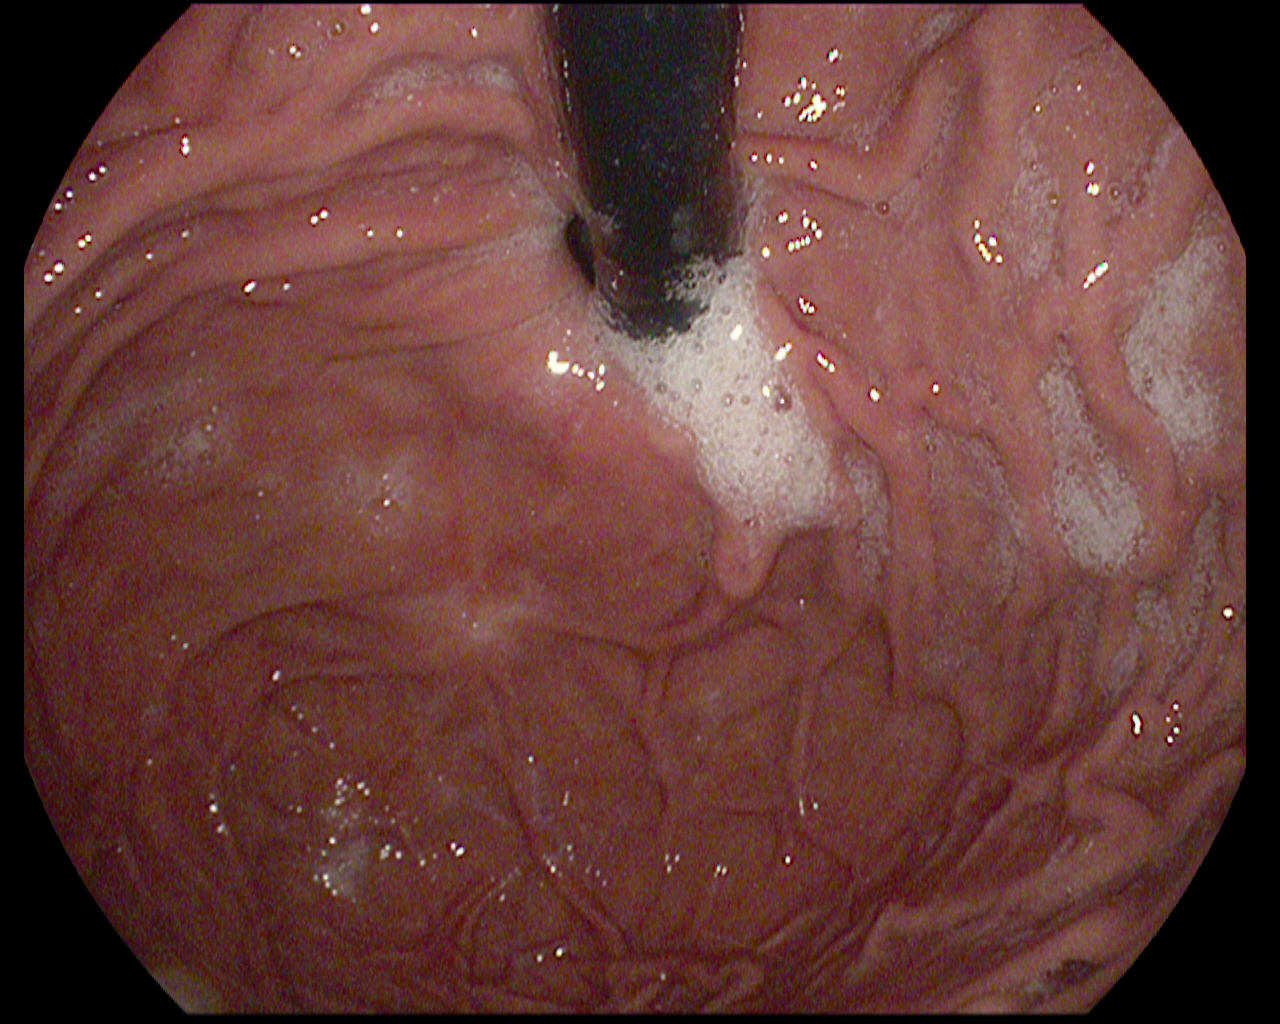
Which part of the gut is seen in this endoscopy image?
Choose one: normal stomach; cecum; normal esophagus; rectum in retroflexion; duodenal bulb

normal stomach